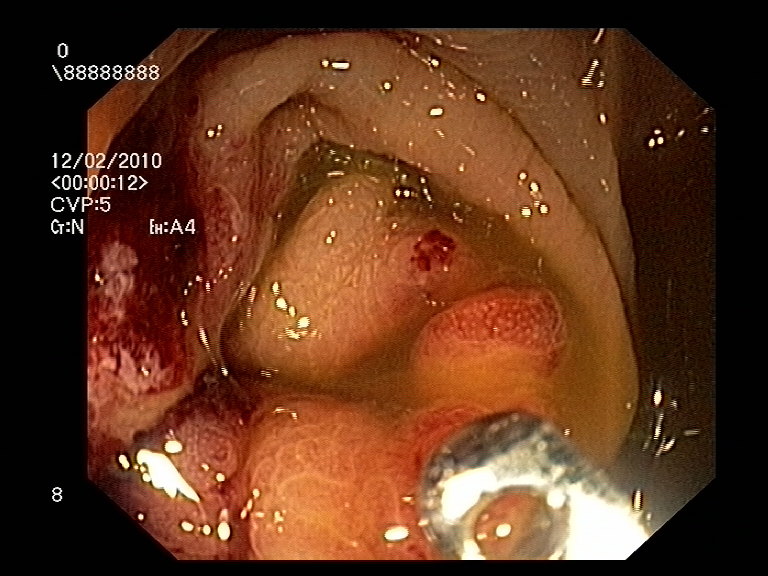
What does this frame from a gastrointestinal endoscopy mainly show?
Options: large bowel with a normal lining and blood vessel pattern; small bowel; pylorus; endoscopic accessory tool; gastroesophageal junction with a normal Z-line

endoscopic accessory tool